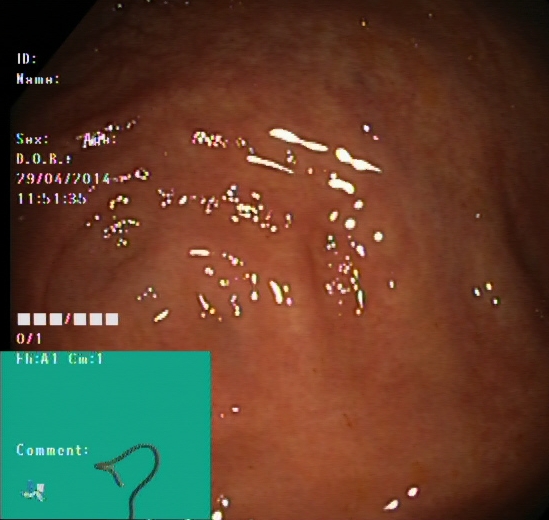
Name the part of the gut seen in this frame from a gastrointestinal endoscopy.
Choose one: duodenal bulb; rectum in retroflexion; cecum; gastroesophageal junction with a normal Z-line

cecum